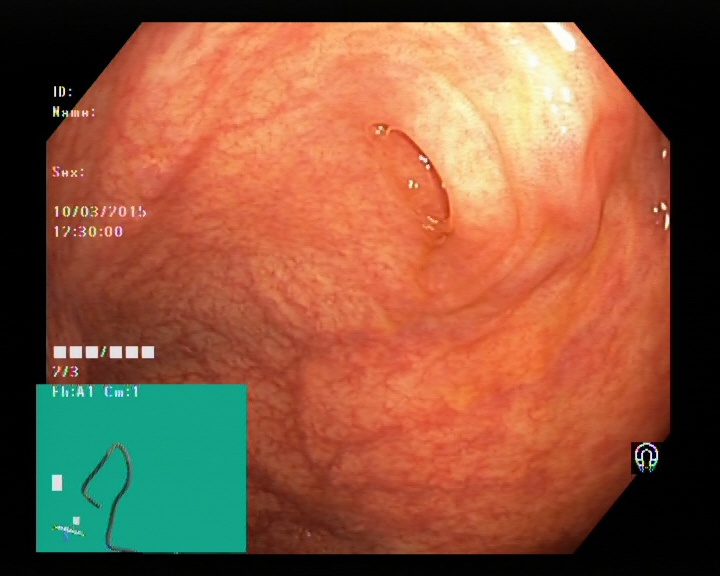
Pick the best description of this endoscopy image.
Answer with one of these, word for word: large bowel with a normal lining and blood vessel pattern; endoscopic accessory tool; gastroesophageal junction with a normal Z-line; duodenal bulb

large bowel with a normal lining and blood vessel pattern